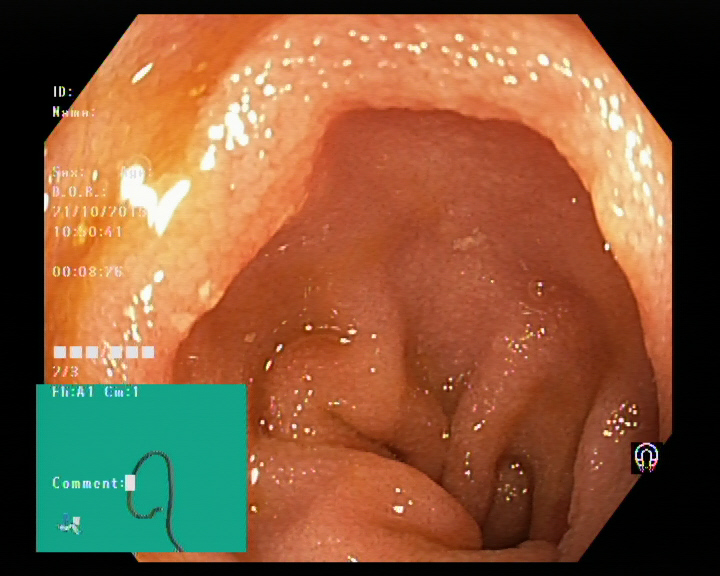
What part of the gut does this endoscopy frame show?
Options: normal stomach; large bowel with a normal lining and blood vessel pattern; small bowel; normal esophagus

large bowel with a normal lining and blood vessel pattern